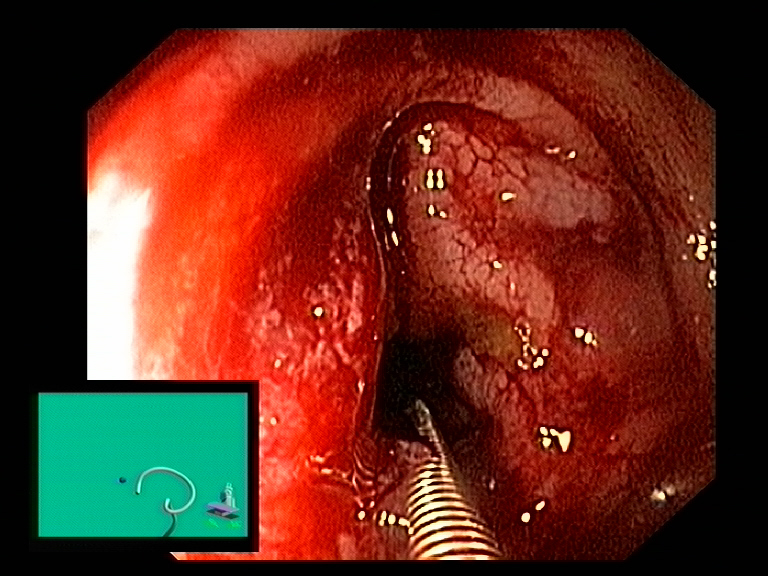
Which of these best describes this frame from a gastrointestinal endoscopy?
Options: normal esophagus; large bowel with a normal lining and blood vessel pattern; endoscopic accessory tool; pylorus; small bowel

endoscopic accessory tool